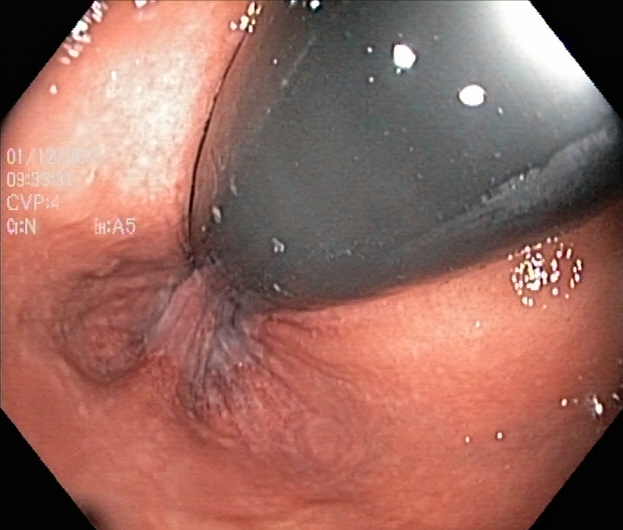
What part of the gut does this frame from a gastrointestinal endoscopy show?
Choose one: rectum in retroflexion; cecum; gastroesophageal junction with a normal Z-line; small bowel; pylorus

rectum in retroflexion